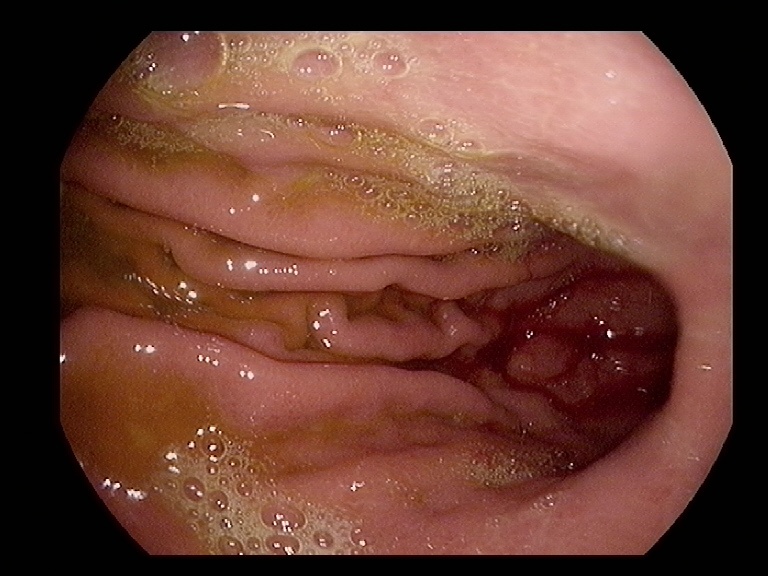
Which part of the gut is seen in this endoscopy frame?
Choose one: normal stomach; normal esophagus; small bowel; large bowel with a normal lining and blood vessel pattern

normal stomach